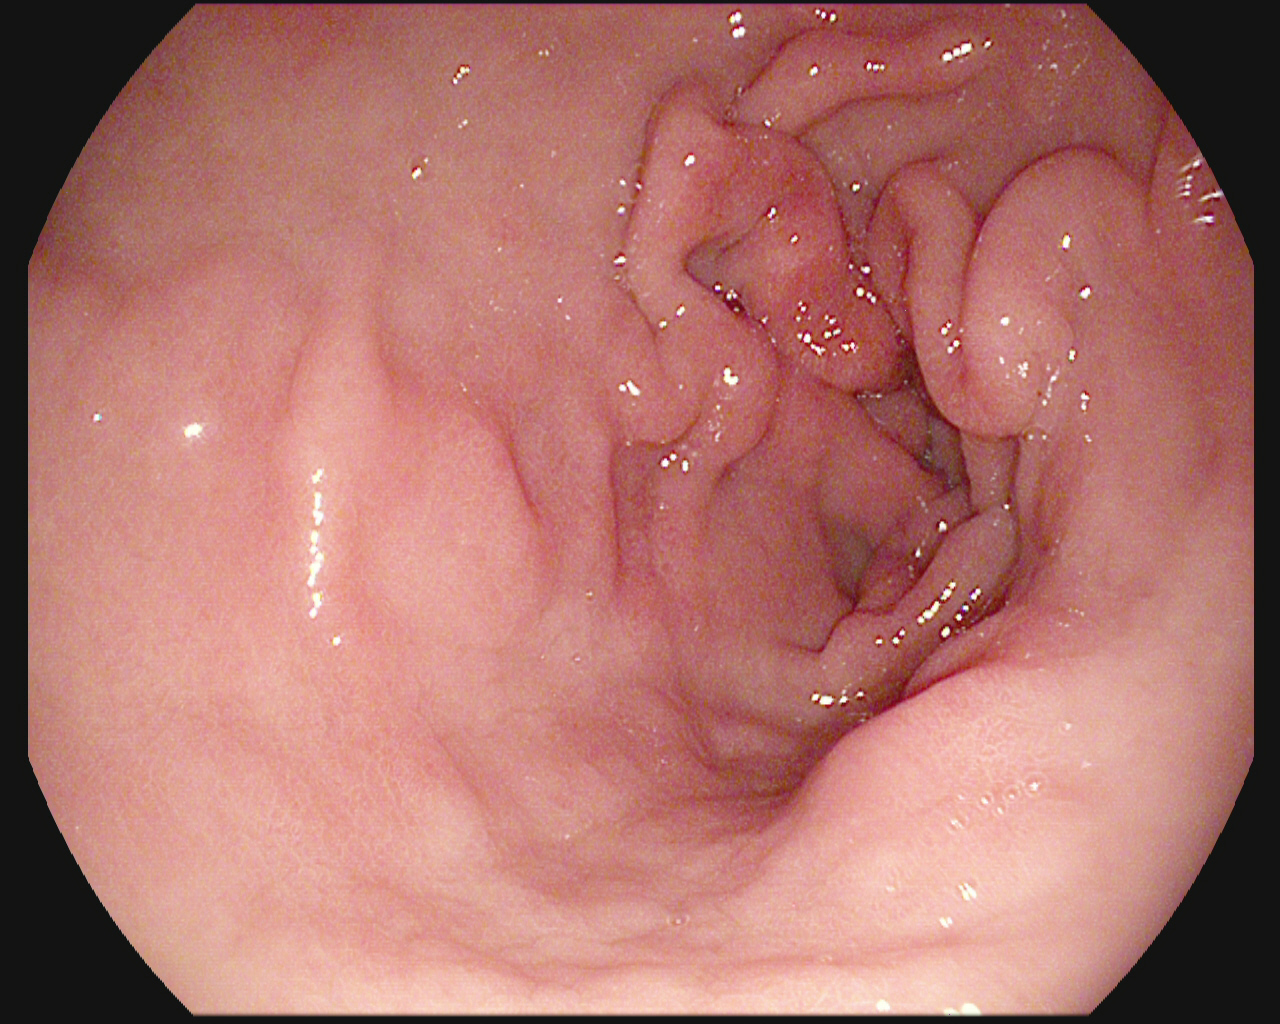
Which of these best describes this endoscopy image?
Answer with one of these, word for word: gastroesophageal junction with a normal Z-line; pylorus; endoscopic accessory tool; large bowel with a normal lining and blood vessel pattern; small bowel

pylorus